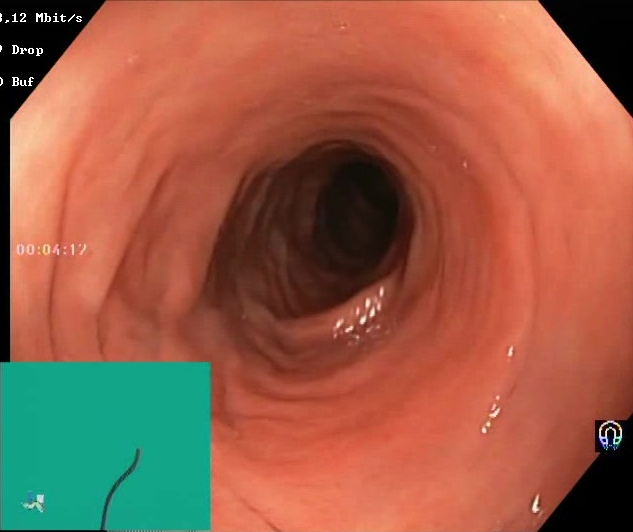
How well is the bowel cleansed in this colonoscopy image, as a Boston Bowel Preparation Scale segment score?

Boston Bowel Preparation Scale score 2–3 (adequate preparation)